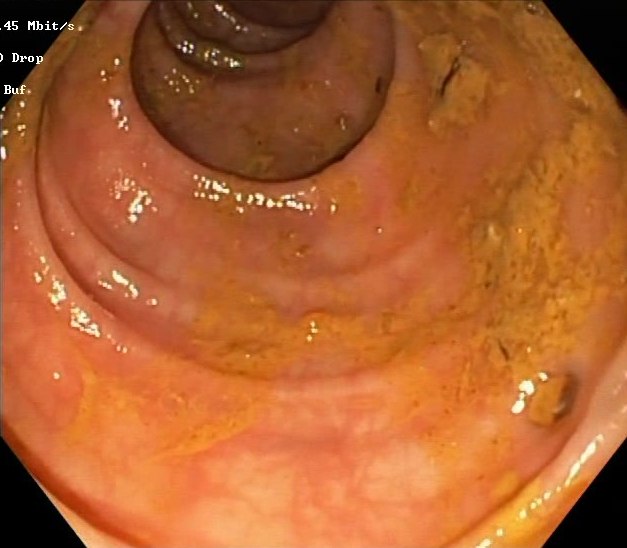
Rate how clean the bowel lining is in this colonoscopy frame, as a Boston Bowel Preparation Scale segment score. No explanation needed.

Boston Bowel Preparation Scale score 0–1 (inadequate preparation)